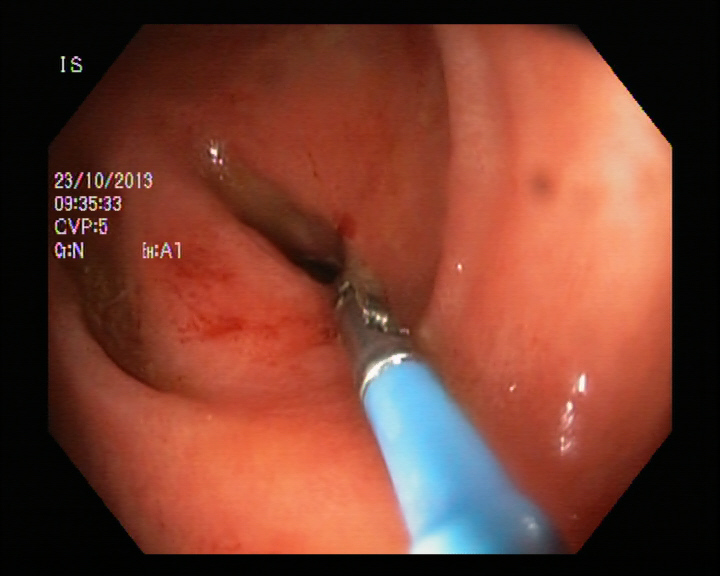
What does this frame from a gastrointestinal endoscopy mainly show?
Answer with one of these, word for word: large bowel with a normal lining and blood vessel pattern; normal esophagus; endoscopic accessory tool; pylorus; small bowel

endoscopic accessory tool